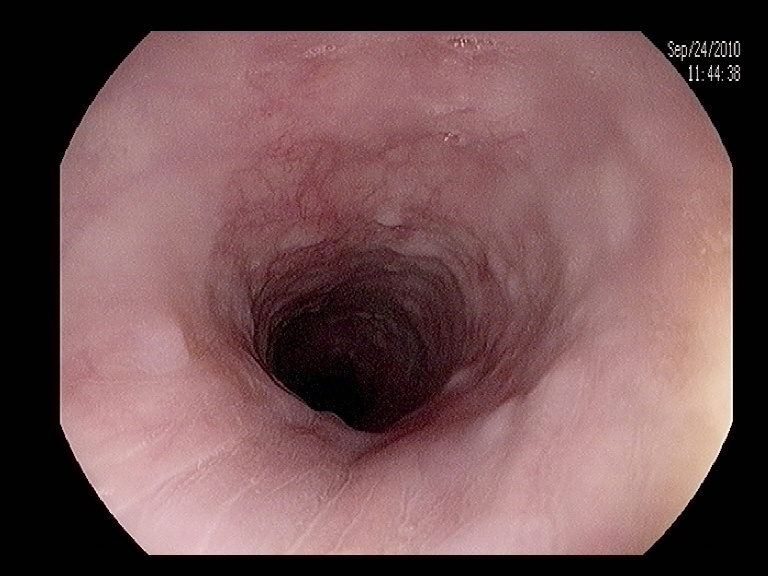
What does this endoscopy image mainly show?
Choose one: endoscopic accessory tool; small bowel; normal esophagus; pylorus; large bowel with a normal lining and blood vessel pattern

normal esophagus